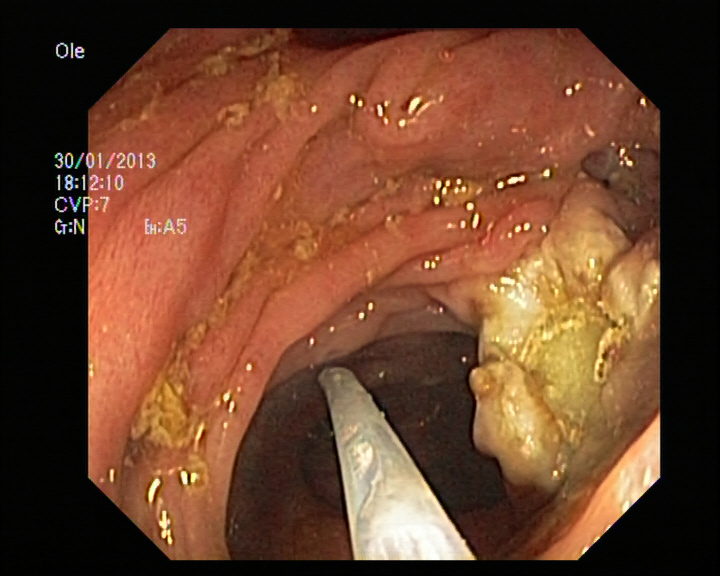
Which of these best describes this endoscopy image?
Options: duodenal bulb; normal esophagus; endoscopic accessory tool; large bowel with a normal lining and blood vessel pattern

endoscopic accessory tool